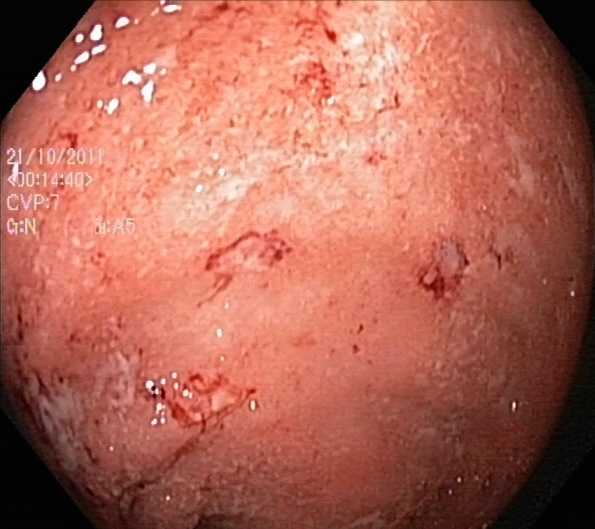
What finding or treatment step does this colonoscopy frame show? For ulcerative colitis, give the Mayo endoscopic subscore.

ulcerative colitis, Mayo endoscopic subscore 2